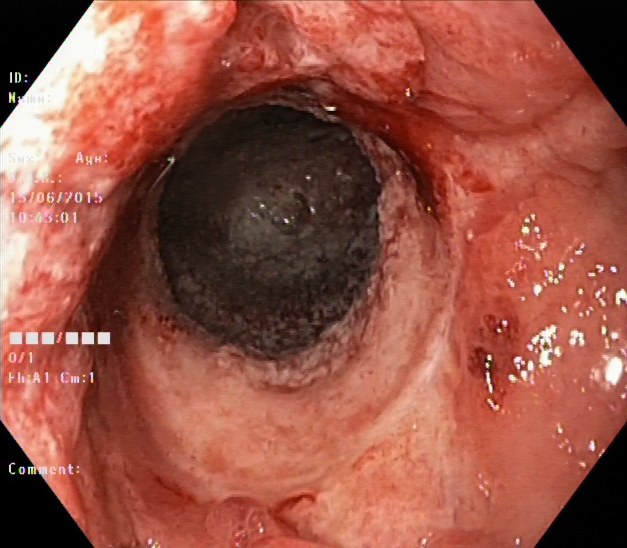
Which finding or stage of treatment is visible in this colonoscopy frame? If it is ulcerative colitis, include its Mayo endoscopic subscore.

ulcerative colitis, Mayo endoscopic subscore 3